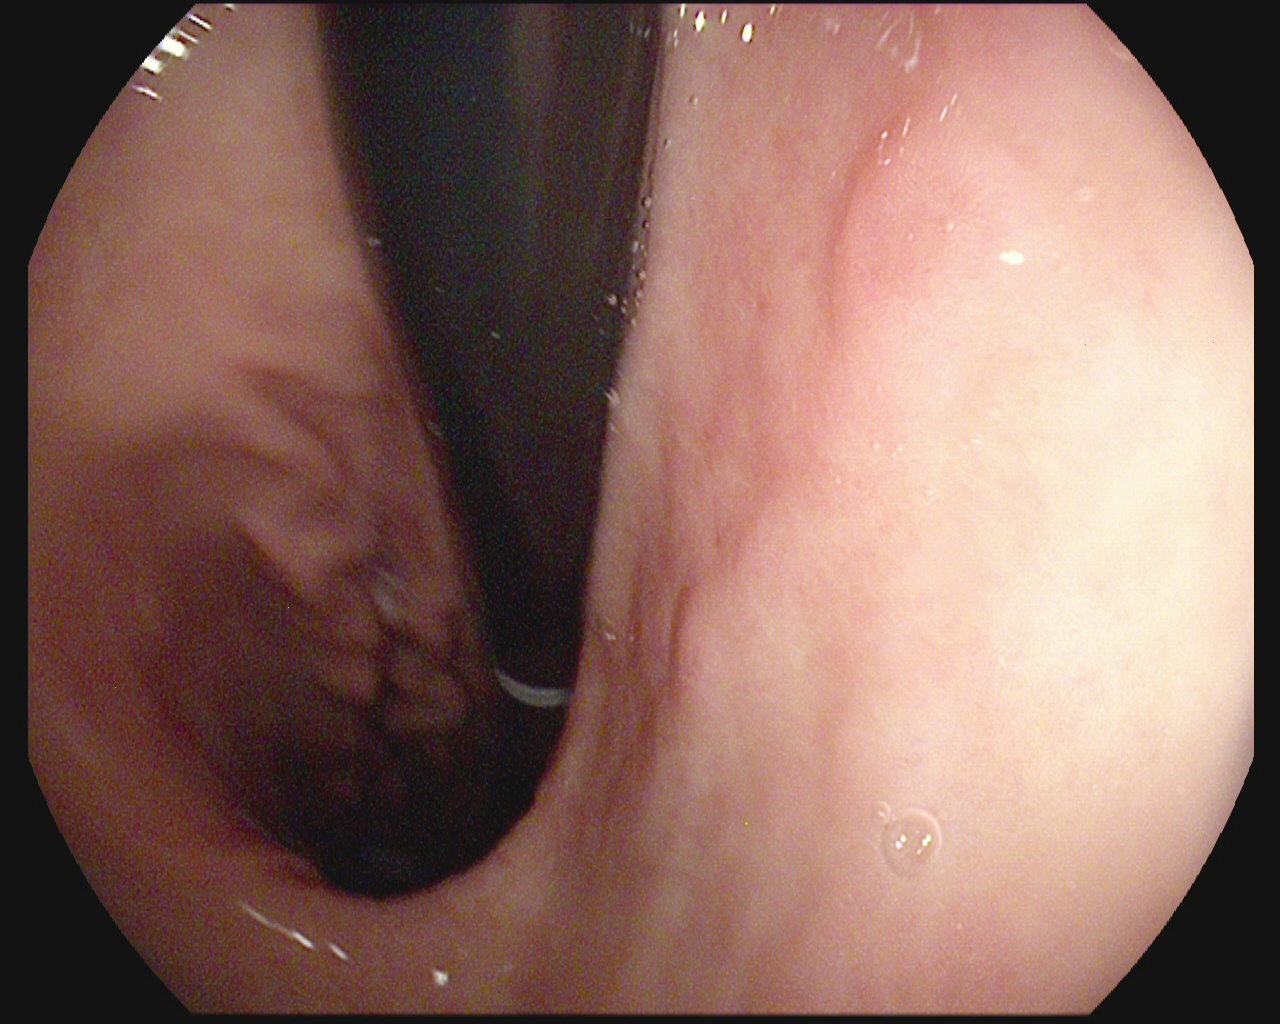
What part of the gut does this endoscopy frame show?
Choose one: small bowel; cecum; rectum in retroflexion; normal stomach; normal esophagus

normal stomach